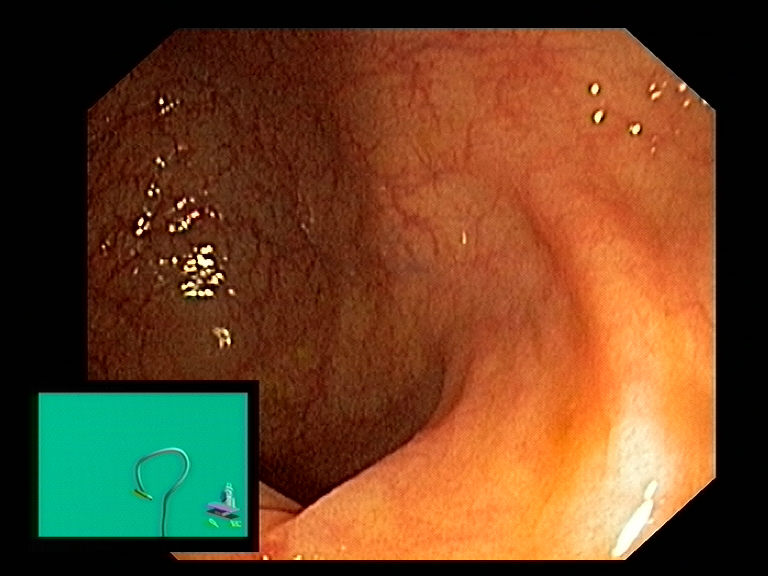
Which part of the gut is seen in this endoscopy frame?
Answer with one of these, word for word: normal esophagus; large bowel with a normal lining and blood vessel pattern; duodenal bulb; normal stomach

large bowel with a normal lining and blood vessel pattern